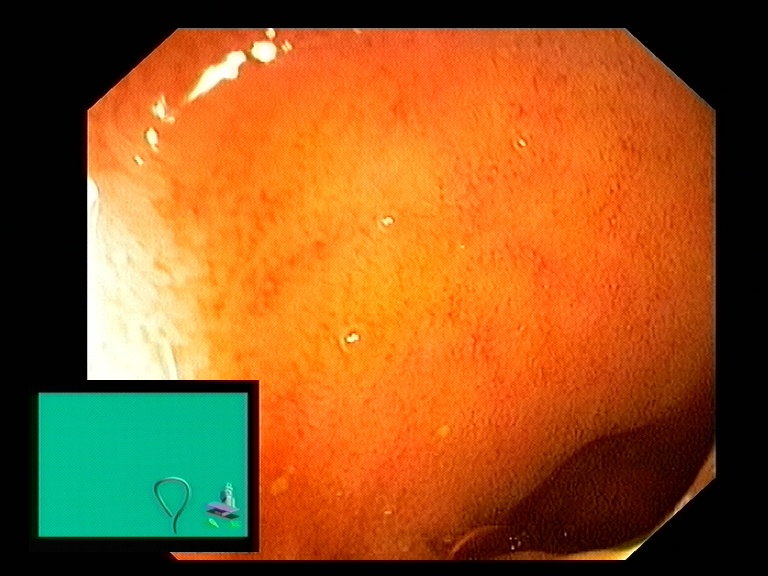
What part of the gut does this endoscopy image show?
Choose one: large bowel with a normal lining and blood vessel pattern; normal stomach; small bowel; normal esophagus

small bowel